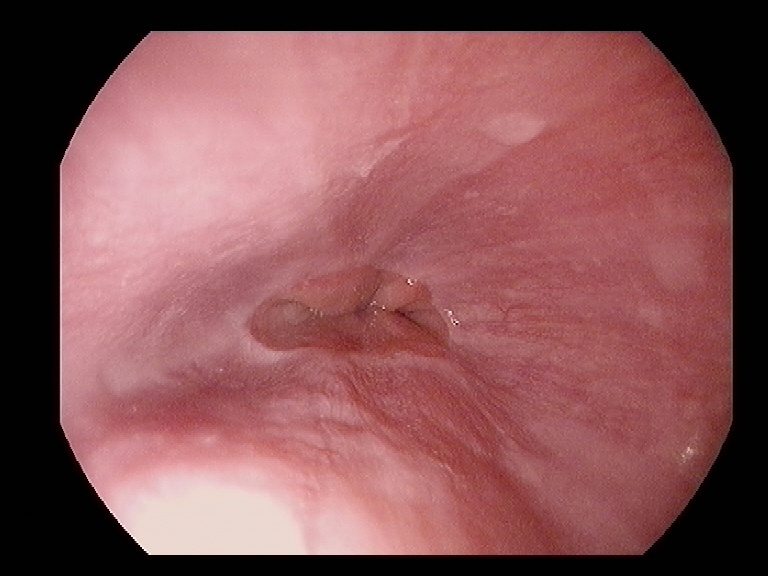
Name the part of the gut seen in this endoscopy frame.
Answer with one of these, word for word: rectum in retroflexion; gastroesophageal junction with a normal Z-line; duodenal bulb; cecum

gastroesophageal junction with a normal Z-line